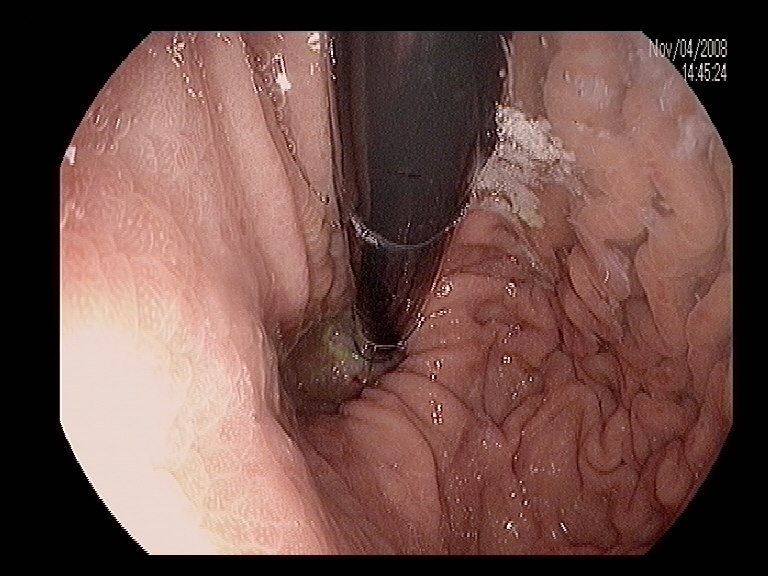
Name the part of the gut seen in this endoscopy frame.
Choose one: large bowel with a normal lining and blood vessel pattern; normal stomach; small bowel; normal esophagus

normal stomach